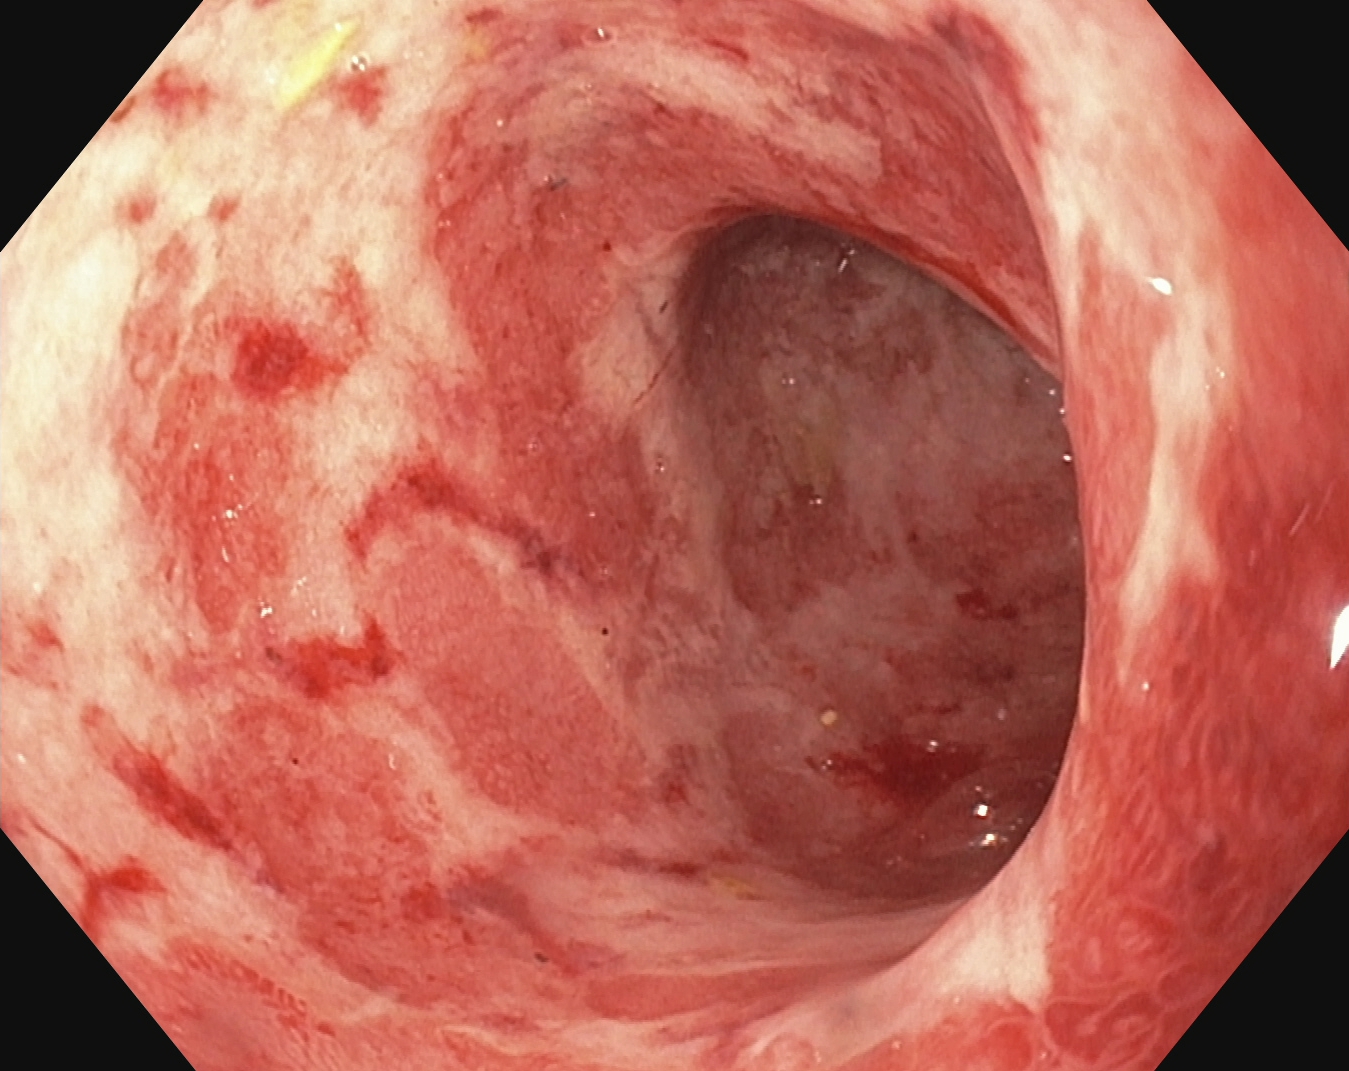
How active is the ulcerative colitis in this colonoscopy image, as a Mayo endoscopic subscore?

ulcerative colitis, Mayo endoscopic subscore 3